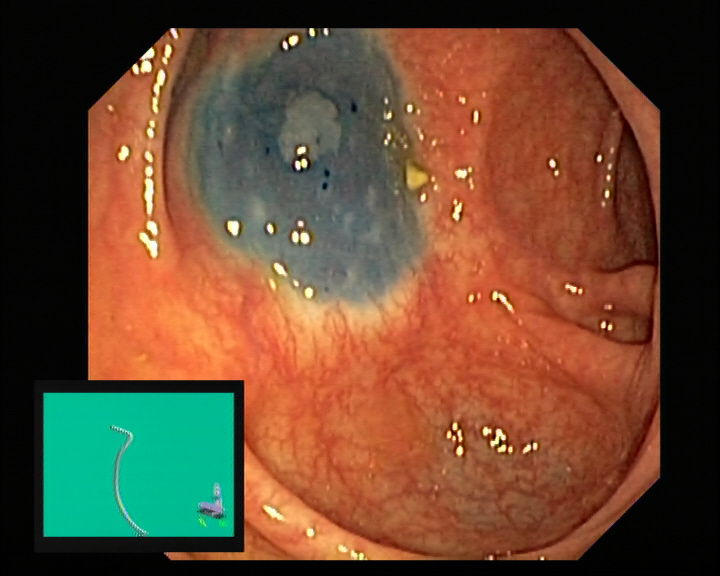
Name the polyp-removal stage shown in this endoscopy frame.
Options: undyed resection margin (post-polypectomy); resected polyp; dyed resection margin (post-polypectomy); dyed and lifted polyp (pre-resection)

dyed and lifted polyp (pre-resection)